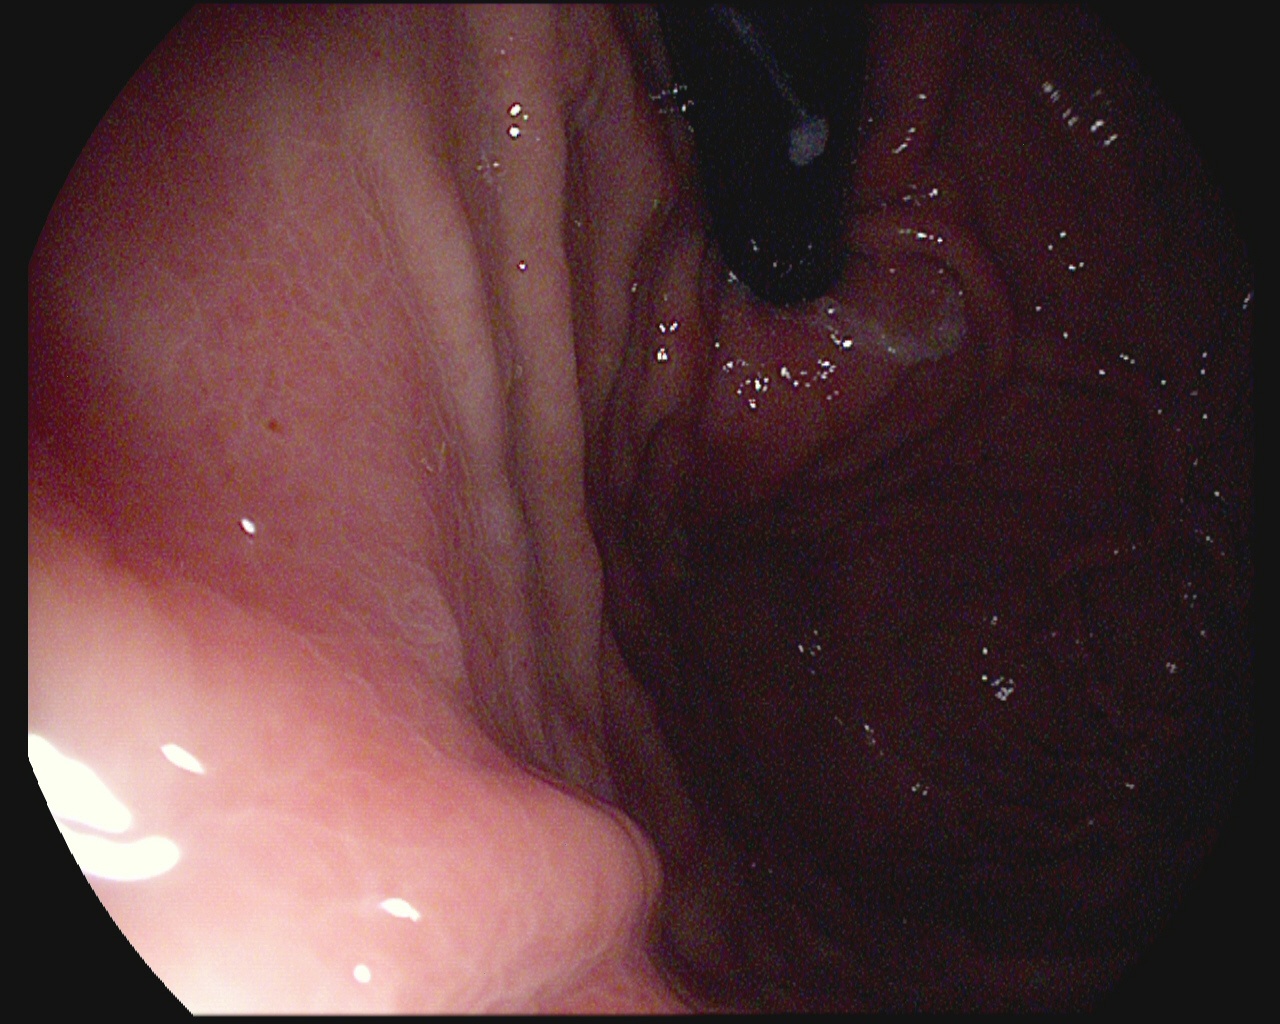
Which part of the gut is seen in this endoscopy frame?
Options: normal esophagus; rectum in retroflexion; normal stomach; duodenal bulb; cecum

normal stomach